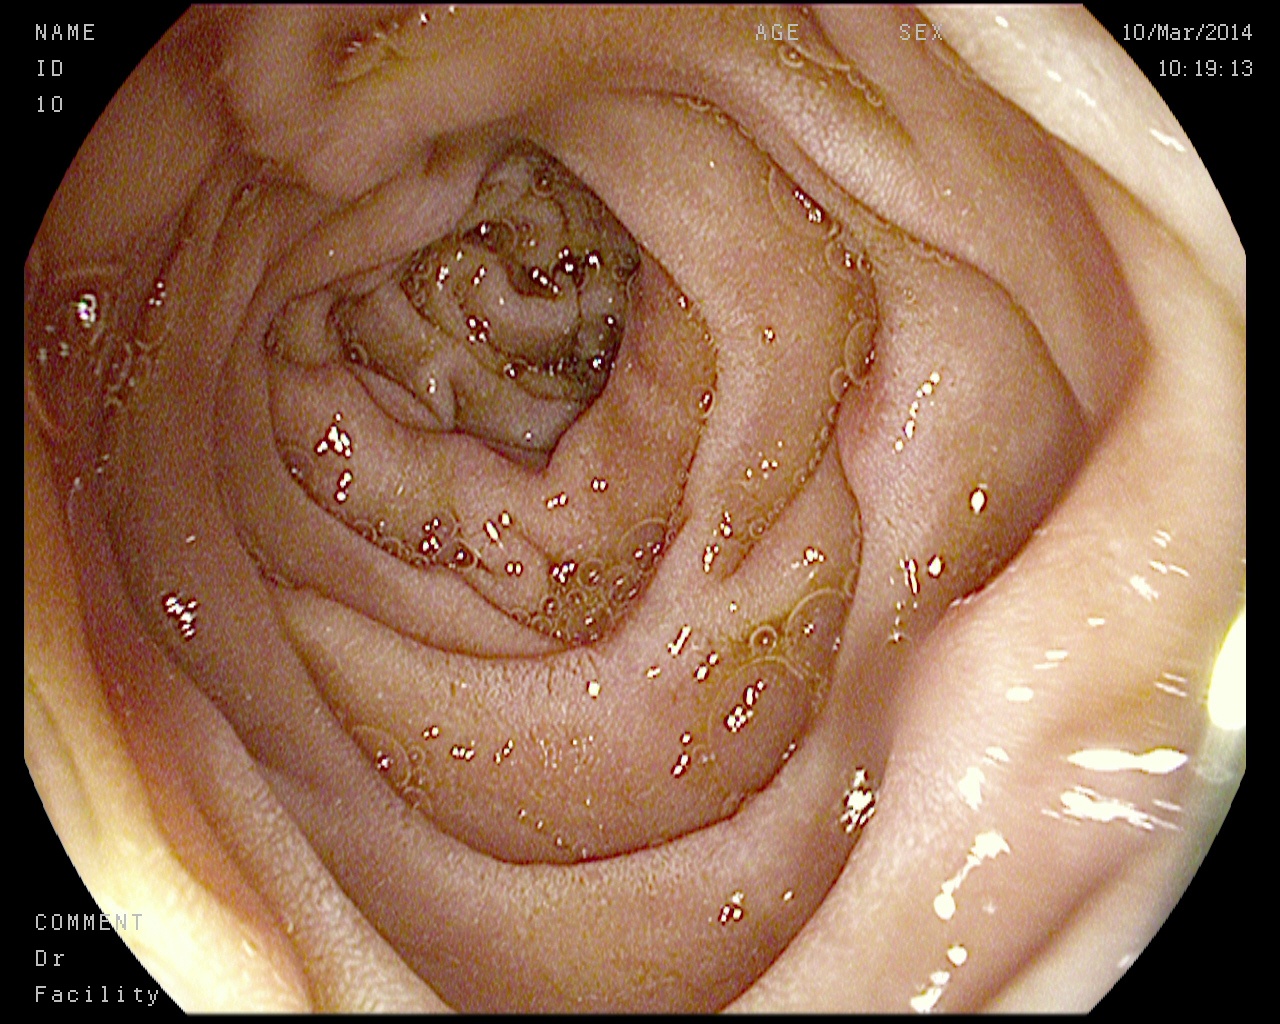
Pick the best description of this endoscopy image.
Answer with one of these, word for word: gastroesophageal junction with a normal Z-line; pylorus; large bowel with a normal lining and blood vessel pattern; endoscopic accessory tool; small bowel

small bowel